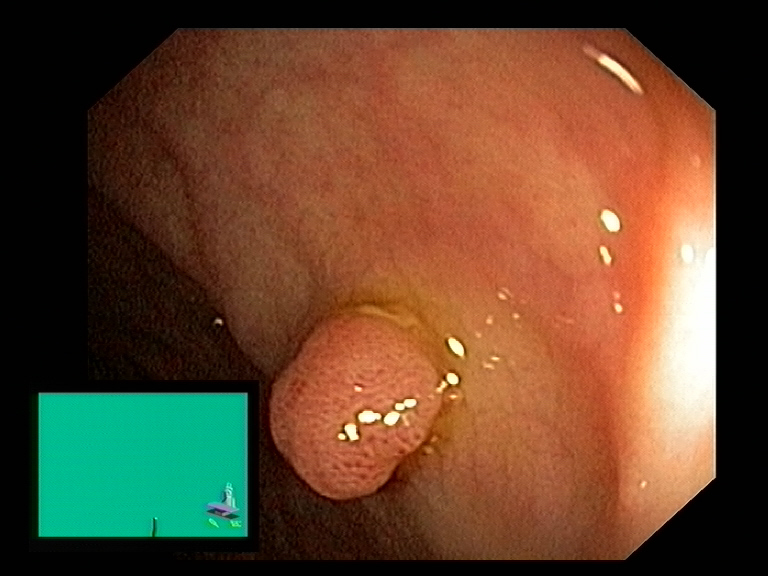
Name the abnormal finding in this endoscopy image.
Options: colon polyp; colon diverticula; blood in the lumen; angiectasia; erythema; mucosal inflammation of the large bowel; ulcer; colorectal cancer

colon polyp